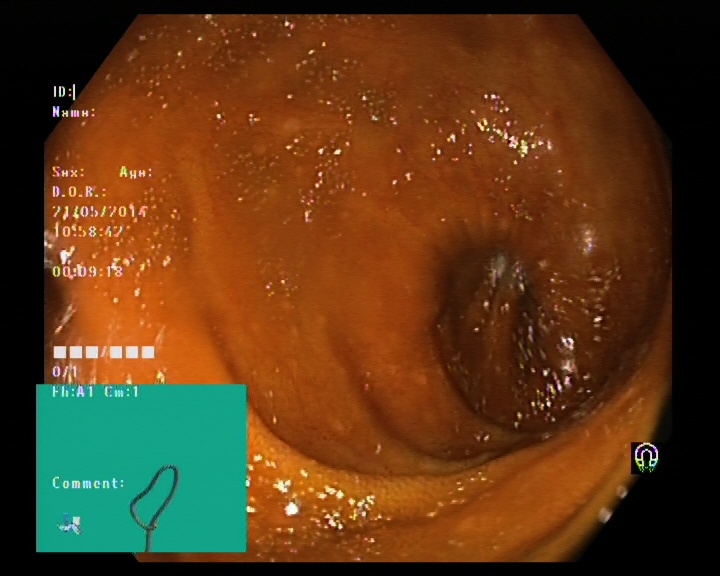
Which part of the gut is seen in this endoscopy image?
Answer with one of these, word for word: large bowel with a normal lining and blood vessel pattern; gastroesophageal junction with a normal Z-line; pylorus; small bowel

large bowel with a normal lining and blood vessel pattern